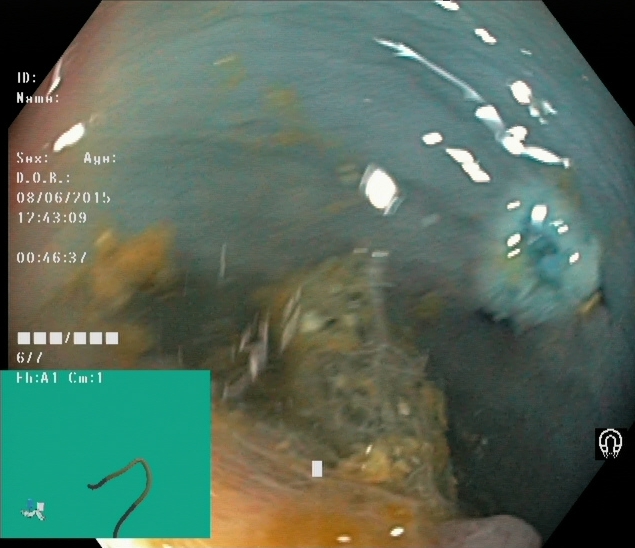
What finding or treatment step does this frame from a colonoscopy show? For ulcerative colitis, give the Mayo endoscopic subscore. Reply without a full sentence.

dyed and lifted polyp (pre-resection)